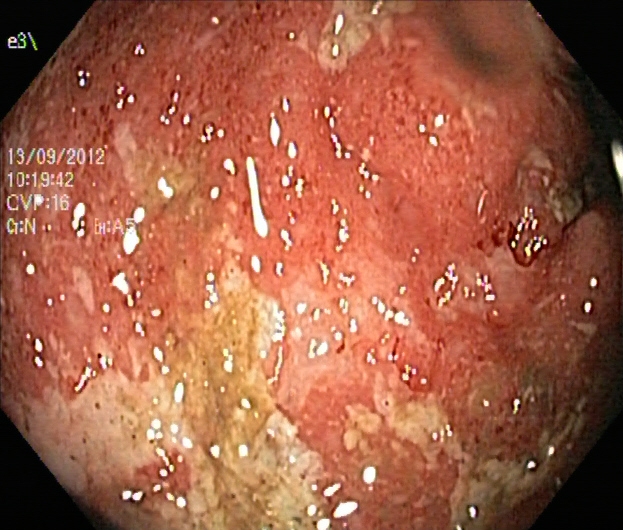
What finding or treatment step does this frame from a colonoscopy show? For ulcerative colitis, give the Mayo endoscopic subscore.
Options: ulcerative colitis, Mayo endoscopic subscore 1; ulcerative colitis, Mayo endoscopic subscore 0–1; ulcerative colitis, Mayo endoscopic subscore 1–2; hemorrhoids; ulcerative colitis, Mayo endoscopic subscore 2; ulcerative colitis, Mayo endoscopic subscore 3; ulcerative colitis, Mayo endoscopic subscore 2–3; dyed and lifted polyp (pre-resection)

ulcerative colitis, Mayo endoscopic subscore 2